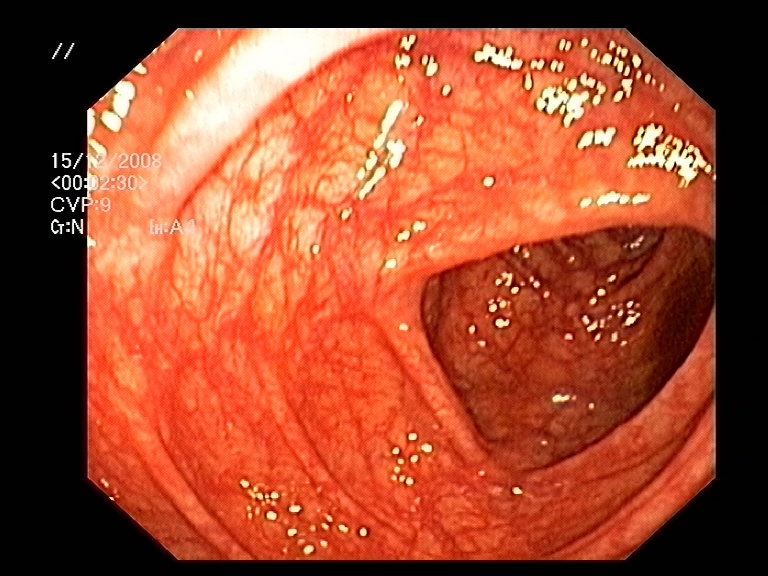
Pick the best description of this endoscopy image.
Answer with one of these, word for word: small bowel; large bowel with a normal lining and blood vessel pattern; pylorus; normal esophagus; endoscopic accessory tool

large bowel with a normal lining and blood vessel pattern